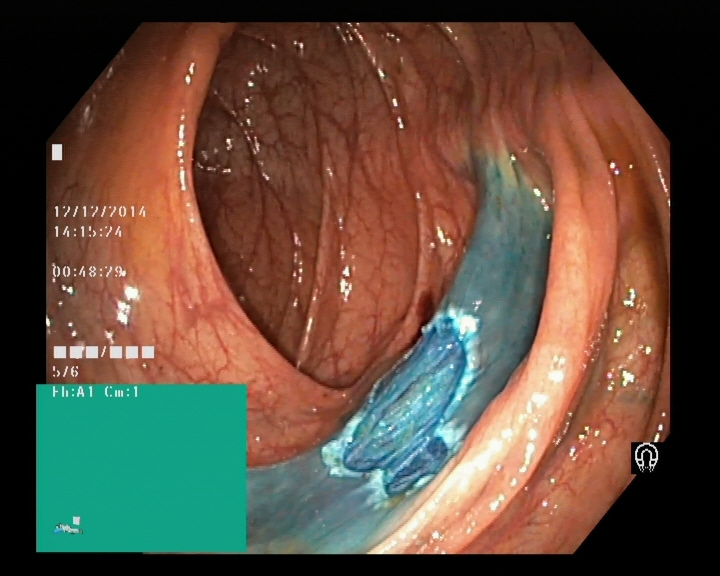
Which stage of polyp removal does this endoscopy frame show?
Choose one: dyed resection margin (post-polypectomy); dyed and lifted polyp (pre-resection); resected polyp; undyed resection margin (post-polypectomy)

dyed resection margin (post-polypectomy)